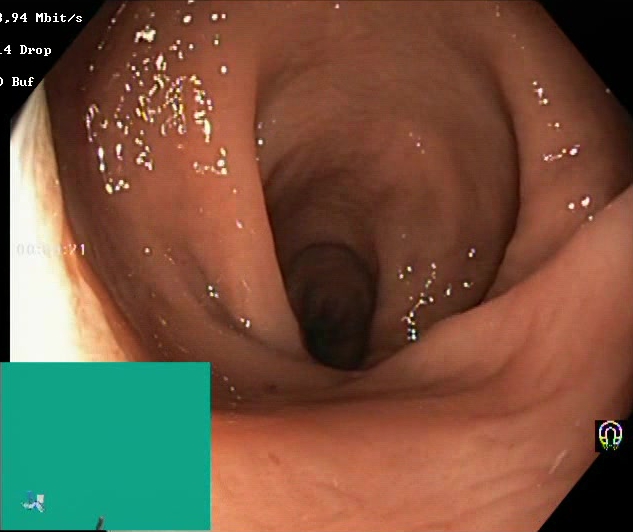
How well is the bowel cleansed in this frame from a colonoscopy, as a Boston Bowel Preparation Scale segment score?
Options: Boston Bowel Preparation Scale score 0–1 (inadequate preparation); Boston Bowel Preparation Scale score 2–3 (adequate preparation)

Boston Bowel Preparation Scale score 2–3 (adequate preparation)